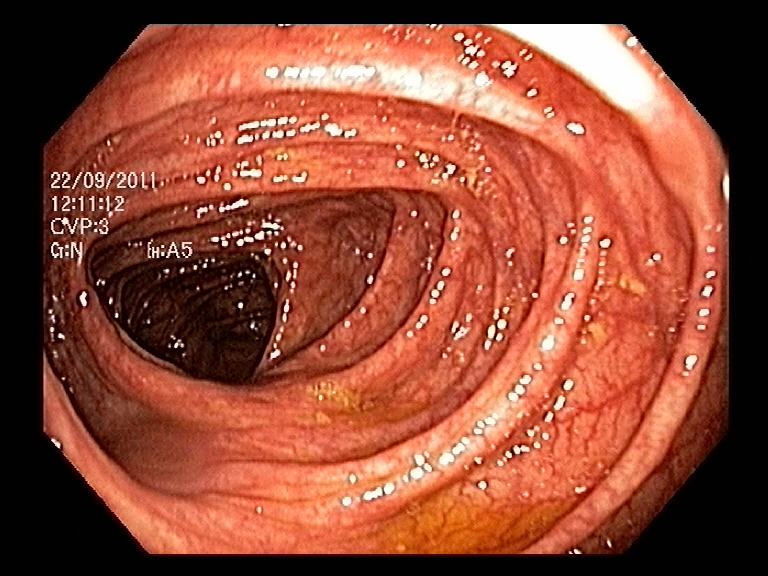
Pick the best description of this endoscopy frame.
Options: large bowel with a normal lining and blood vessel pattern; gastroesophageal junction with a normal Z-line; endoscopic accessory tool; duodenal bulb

large bowel with a normal lining and blood vessel pattern